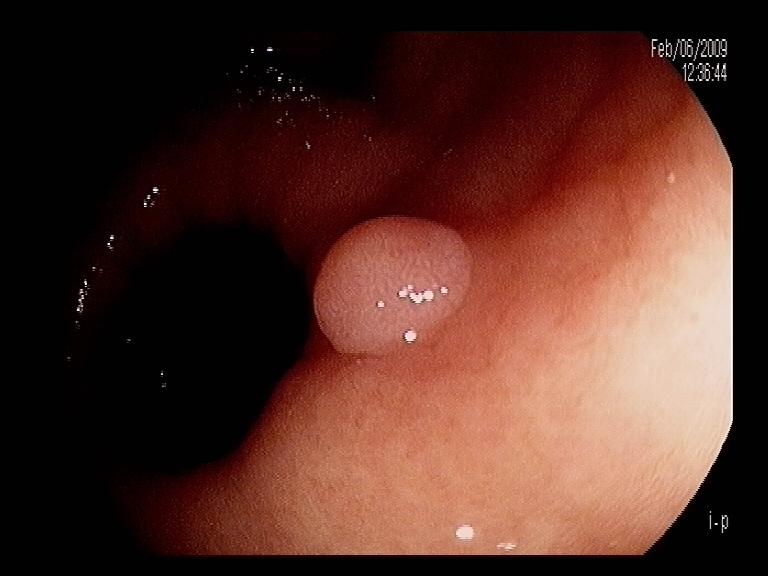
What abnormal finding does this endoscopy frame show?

colon polyp